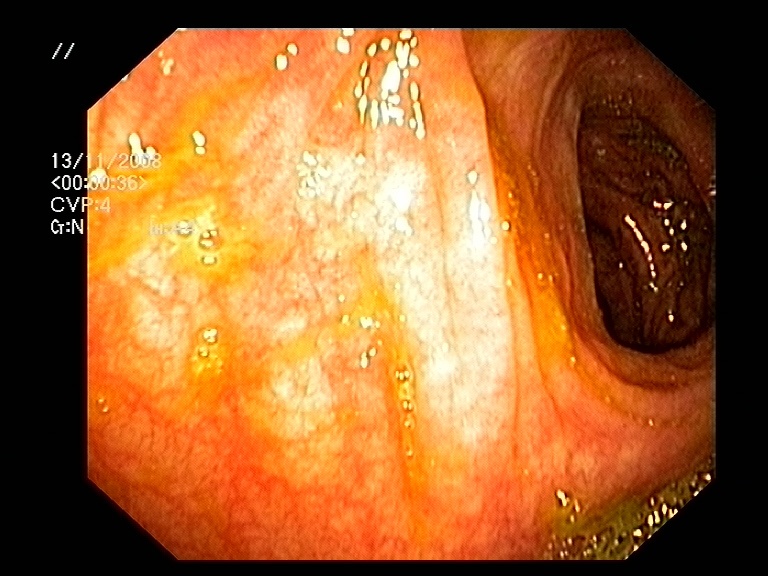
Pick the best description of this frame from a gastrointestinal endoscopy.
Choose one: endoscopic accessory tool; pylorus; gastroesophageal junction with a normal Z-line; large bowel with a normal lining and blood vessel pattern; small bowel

large bowel with a normal lining and blood vessel pattern